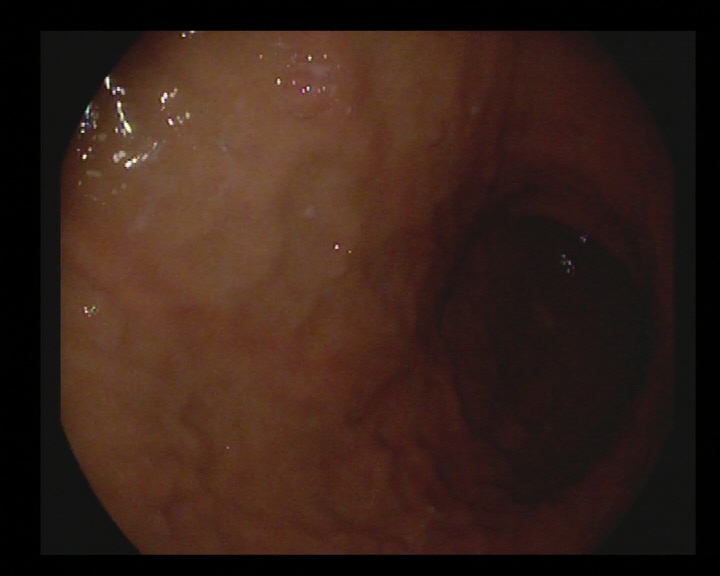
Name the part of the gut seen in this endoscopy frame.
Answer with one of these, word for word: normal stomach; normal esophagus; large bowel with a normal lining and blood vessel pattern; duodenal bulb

normal stomach